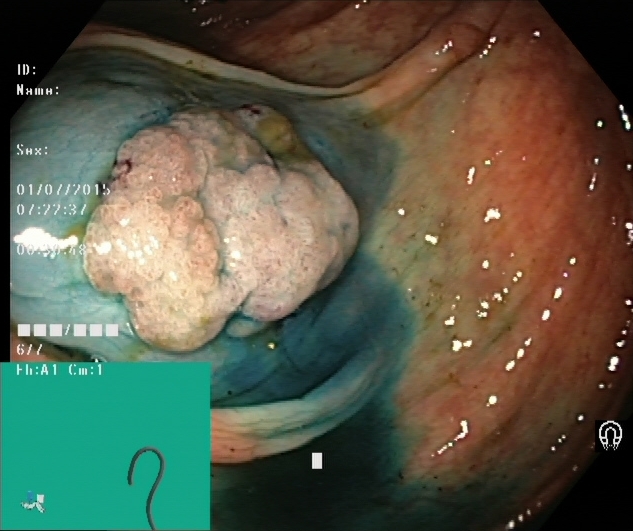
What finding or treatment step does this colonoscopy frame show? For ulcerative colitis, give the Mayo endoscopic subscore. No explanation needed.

dyed and lifted polyp (pre-resection)